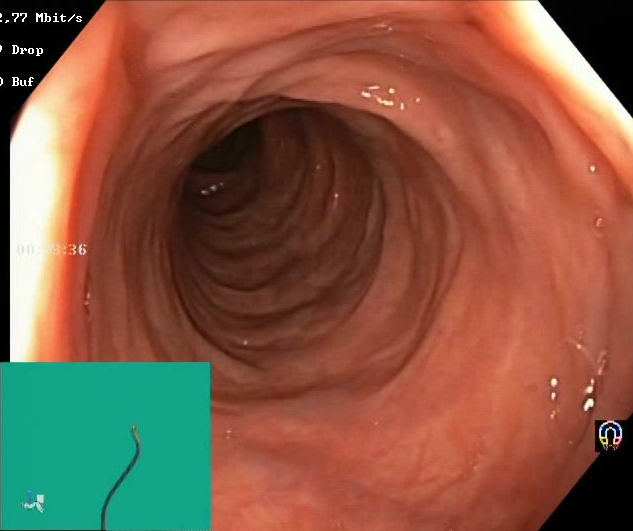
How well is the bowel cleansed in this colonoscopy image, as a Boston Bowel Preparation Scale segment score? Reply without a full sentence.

Boston Bowel Preparation Scale score 2–3 (adequate preparation)